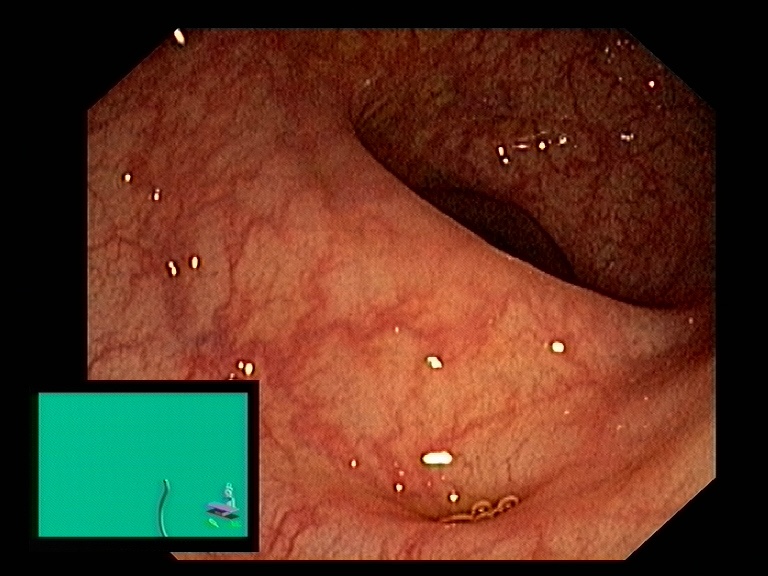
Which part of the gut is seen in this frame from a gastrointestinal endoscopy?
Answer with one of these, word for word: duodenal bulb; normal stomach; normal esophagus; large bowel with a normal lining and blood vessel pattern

large bowel with a normal lining and blood vessel pattern